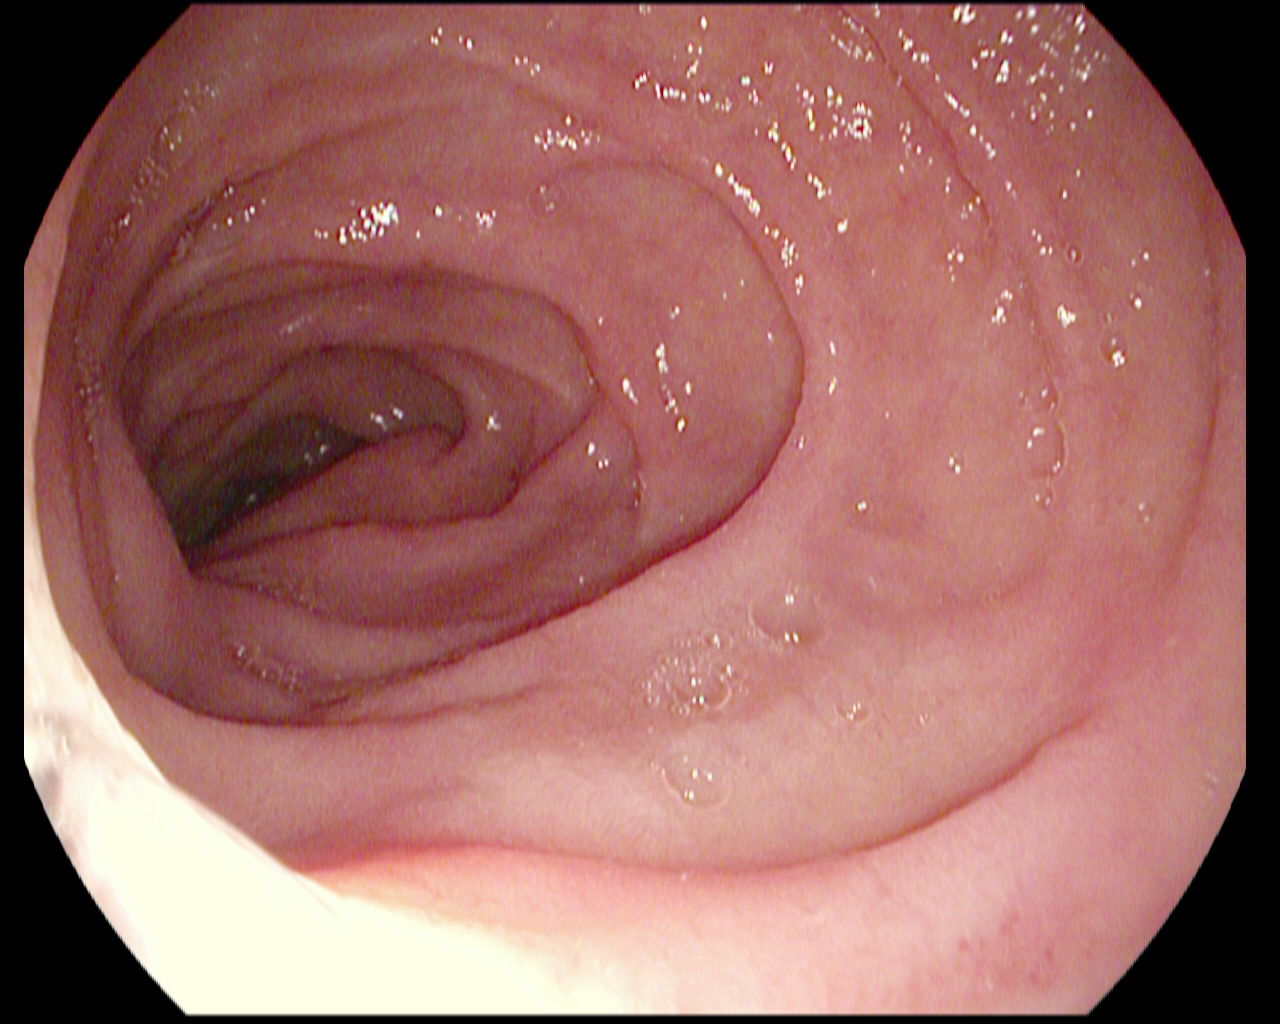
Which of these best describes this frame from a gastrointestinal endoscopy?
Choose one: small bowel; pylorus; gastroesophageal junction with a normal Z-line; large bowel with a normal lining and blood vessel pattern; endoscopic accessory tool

small bowel